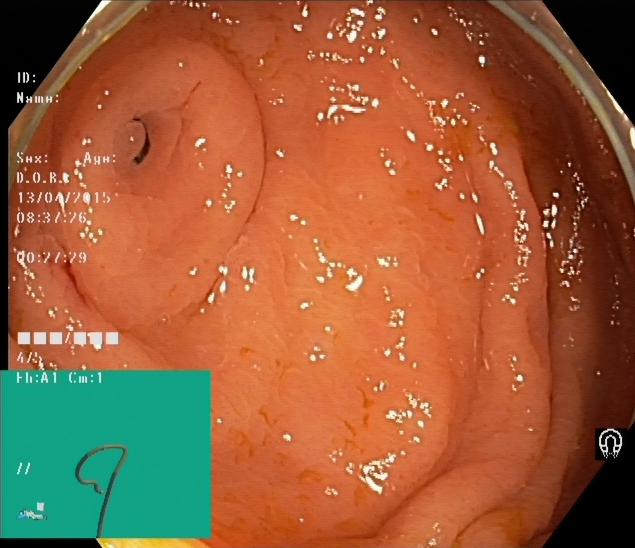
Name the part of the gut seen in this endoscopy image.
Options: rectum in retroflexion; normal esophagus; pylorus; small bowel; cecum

cecum